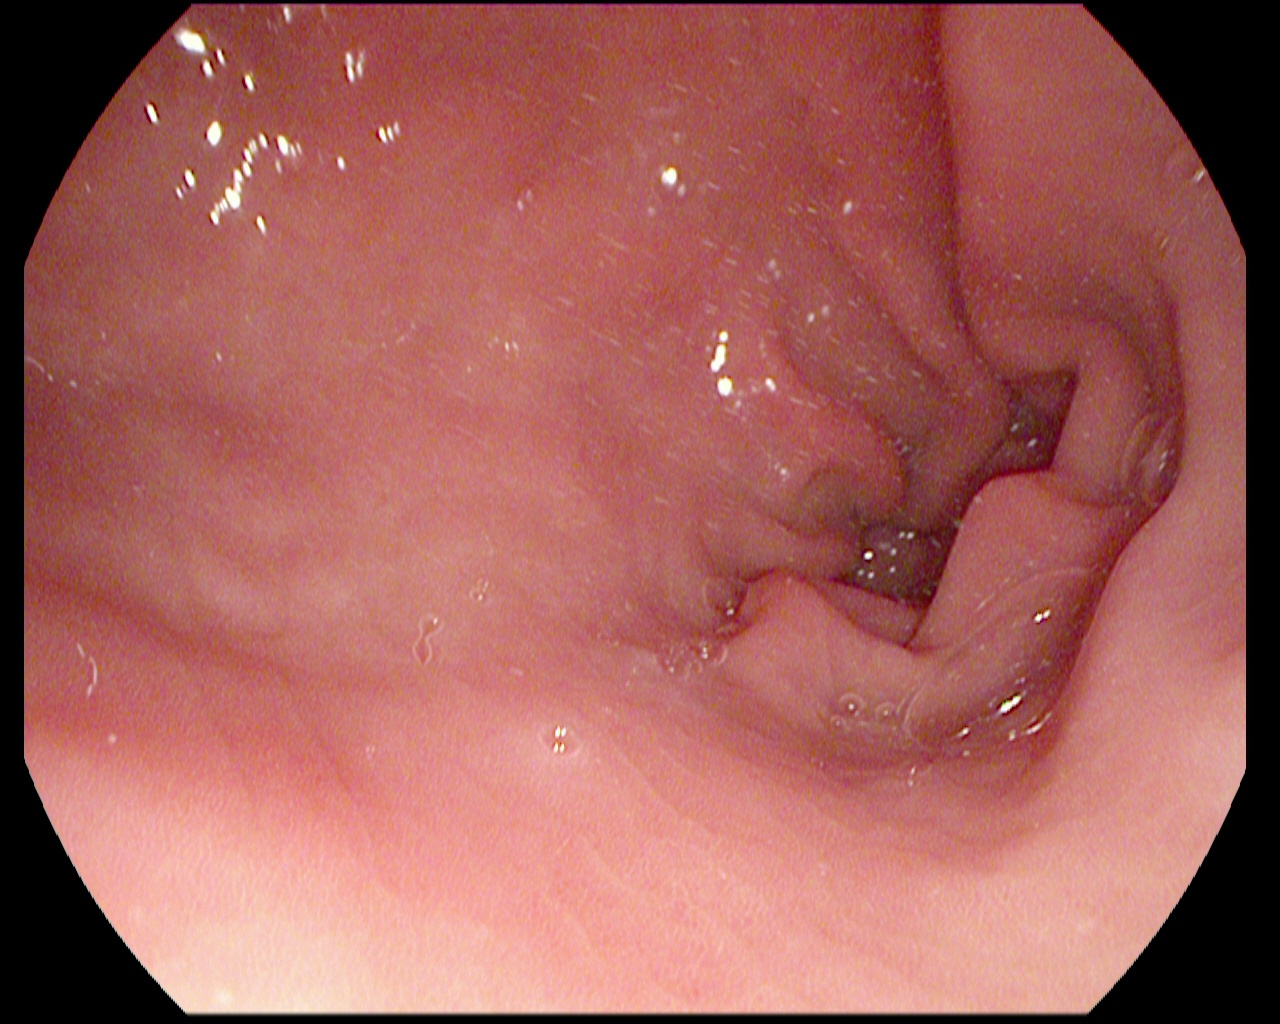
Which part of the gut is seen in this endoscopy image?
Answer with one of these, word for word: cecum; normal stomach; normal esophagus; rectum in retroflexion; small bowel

normal stomach